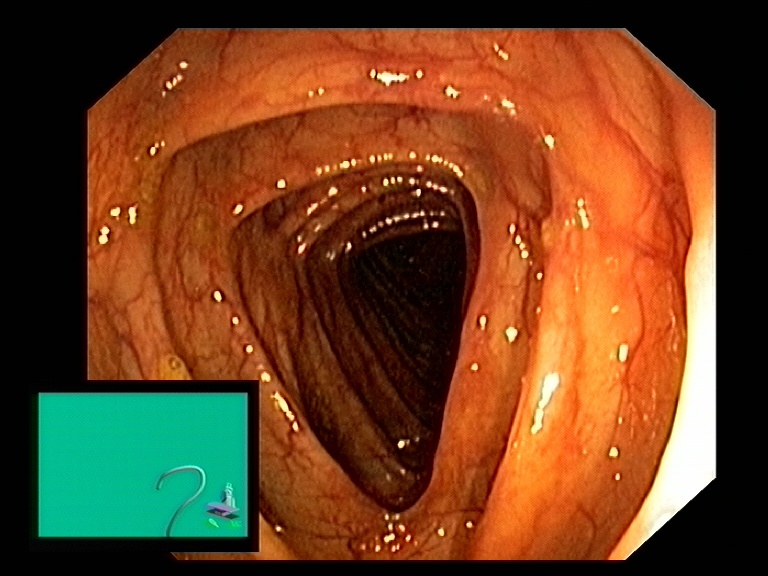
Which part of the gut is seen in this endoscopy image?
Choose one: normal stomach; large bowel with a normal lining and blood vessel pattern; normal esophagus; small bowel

large bowel with a normal lining and blood vessel pattern